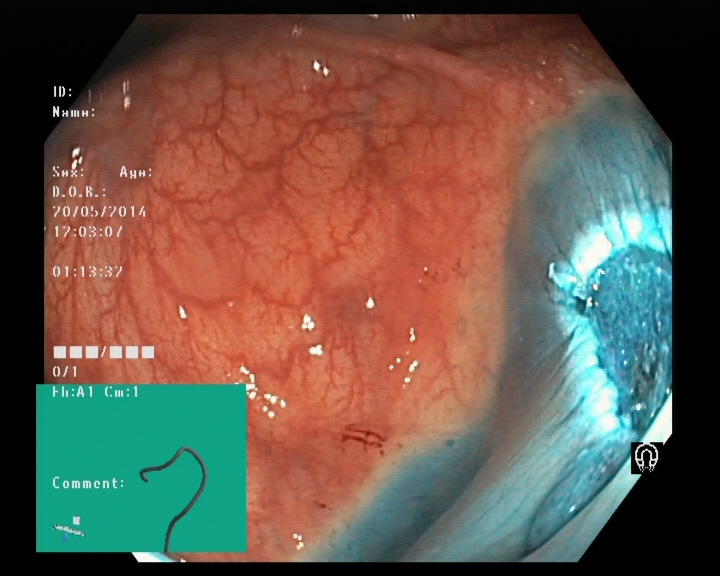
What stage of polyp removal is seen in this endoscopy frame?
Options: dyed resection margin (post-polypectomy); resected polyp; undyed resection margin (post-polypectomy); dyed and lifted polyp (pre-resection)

dyed resection margin (post-polypectomy)